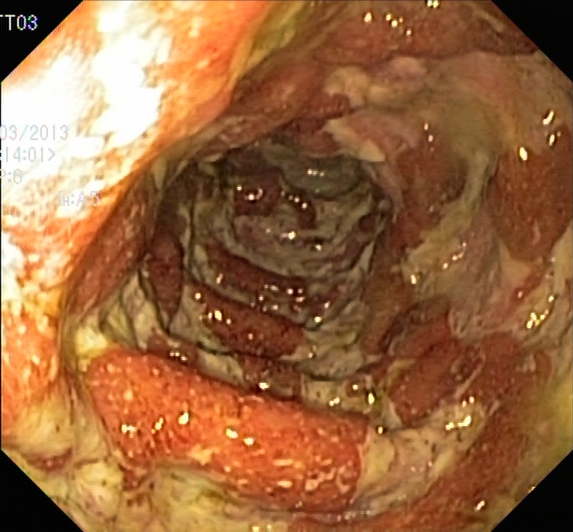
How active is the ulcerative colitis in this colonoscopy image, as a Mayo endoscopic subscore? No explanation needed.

ulcerative colitis, Mayo endoscopic subscore 3